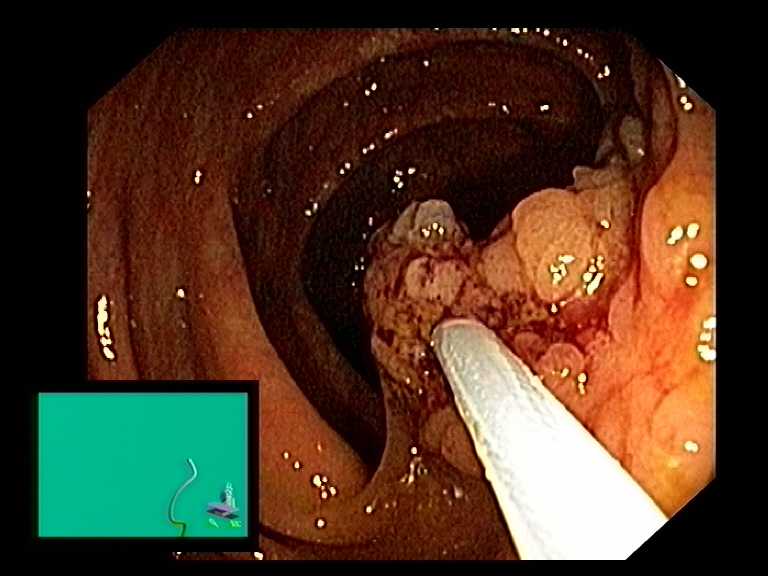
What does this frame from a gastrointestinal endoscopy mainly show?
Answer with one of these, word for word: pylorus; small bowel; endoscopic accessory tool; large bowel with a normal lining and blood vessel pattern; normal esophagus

endoscopic accessory tool